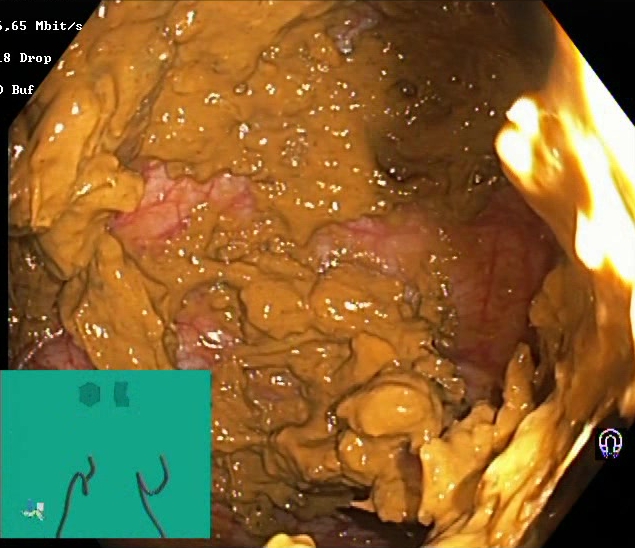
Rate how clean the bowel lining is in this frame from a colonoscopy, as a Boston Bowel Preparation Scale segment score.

Boston Bowel Preparation Scale score 0–1 (inadequate preparation)